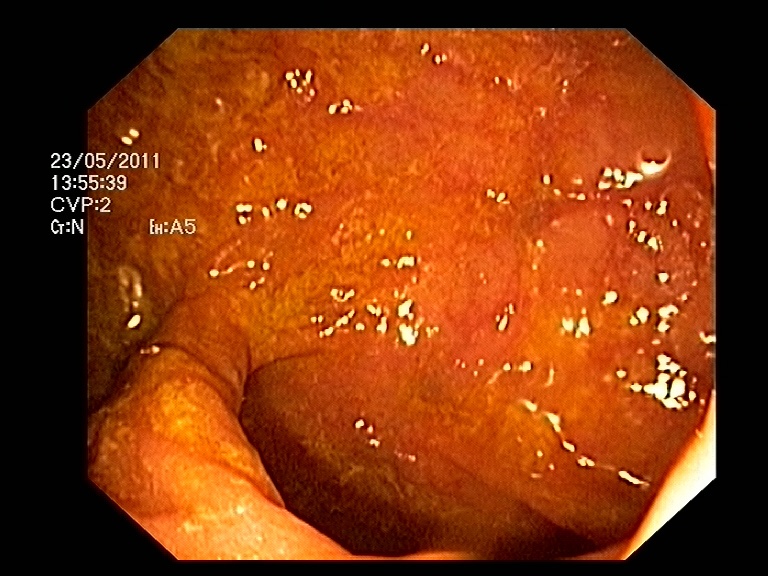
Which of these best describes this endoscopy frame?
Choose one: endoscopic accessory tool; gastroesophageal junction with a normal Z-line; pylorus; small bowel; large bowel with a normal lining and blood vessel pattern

large bowel with a normal lining and blood vessel pattern